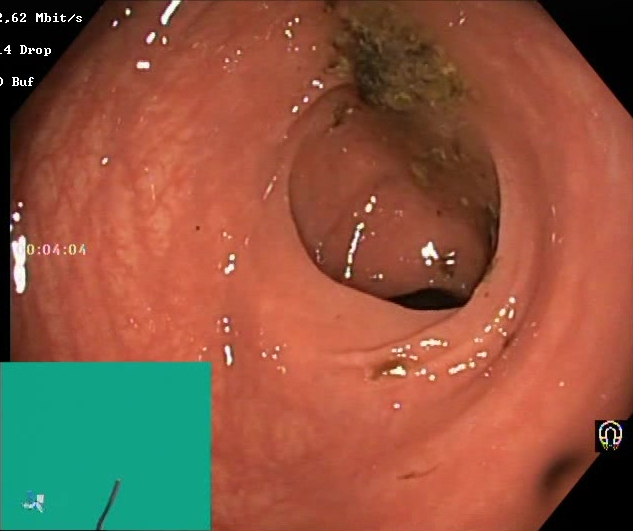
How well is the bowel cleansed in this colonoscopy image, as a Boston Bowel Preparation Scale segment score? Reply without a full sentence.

Boston Bowel Preparation Scale score 0–1 (inadequate preparation)